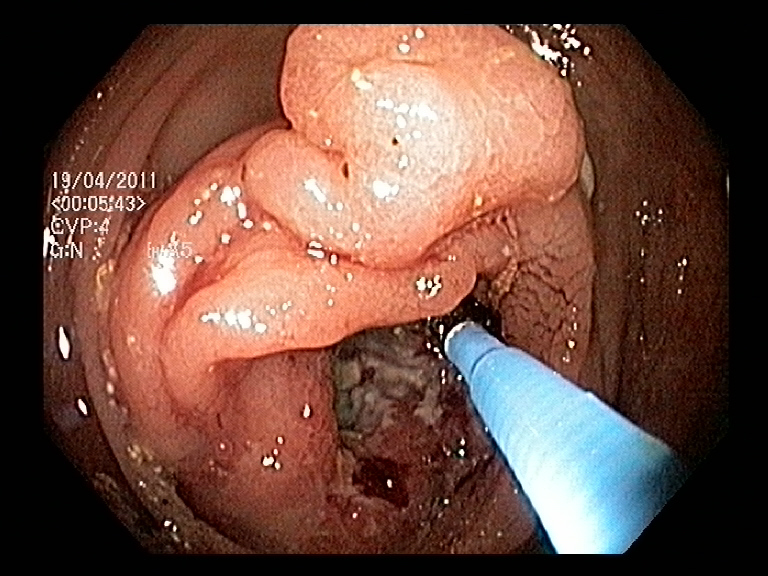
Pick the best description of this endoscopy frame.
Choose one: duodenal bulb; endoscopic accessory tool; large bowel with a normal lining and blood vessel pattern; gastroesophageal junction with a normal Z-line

endoscopic accessory tool